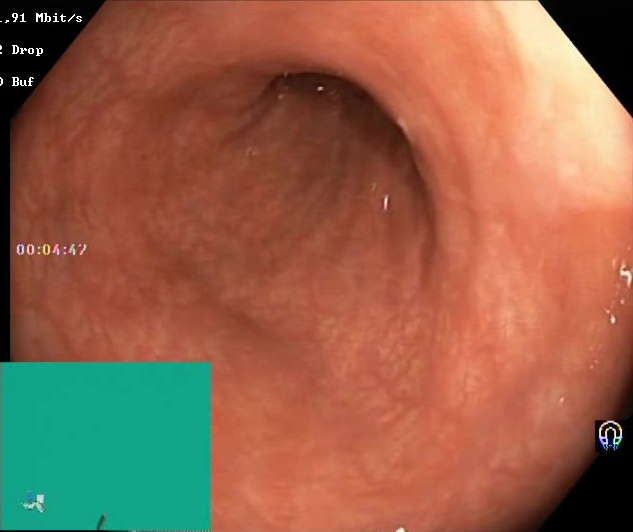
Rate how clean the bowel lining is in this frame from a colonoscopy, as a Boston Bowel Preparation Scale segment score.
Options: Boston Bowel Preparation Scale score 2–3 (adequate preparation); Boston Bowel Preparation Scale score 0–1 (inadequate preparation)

Boston Bowel Preparation Scale score 2–3 (adequate preparation)